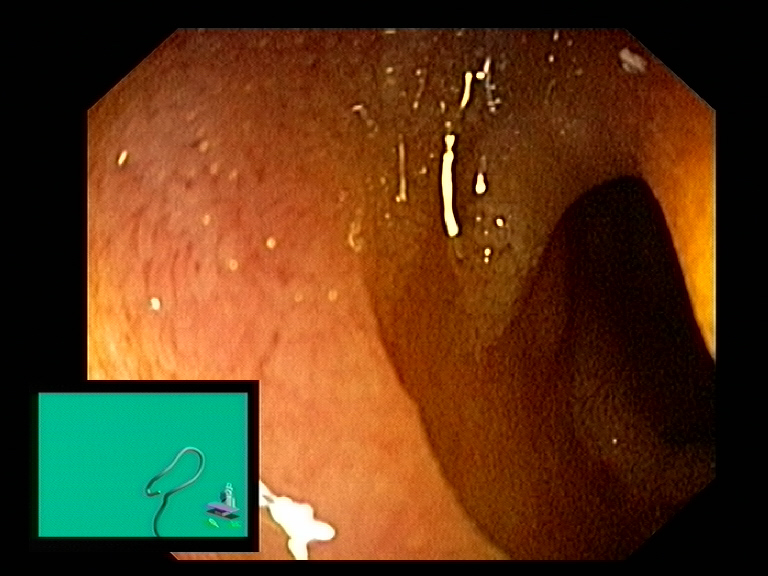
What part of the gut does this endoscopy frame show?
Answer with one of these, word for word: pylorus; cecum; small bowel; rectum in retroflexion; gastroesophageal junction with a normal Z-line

small bowel